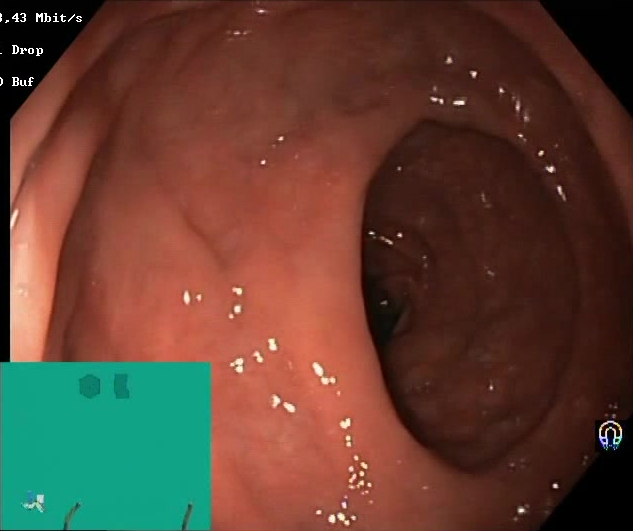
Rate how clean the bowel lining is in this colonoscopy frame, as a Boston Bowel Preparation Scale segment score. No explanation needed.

Boston Bowel Preparation Scale score 2–3 (adequate preparation)